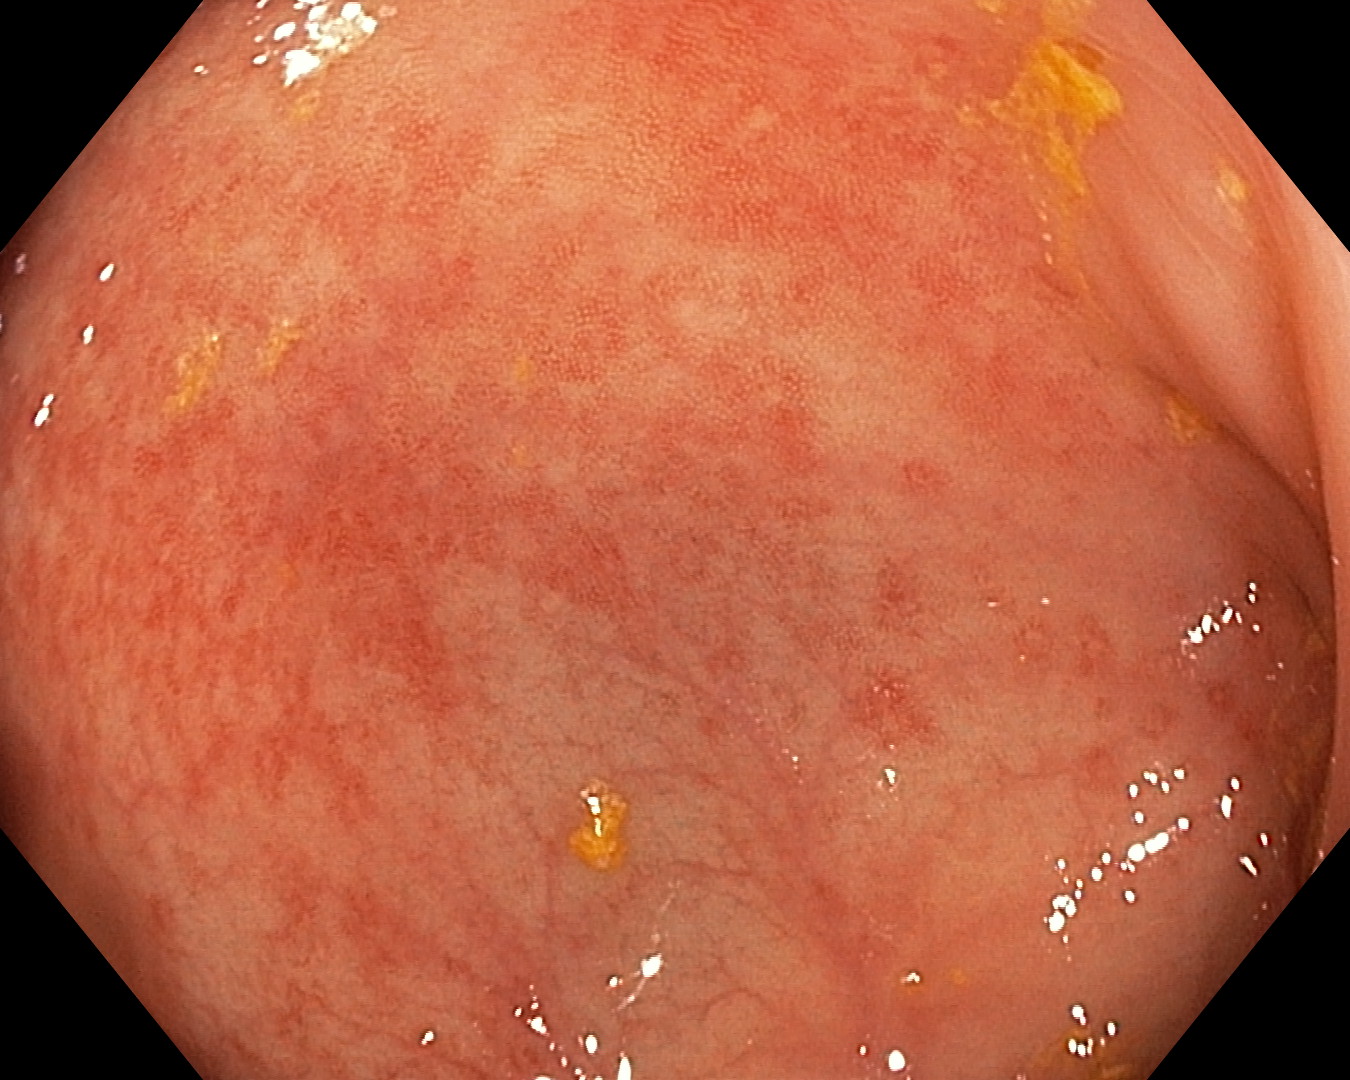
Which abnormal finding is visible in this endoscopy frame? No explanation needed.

erythema